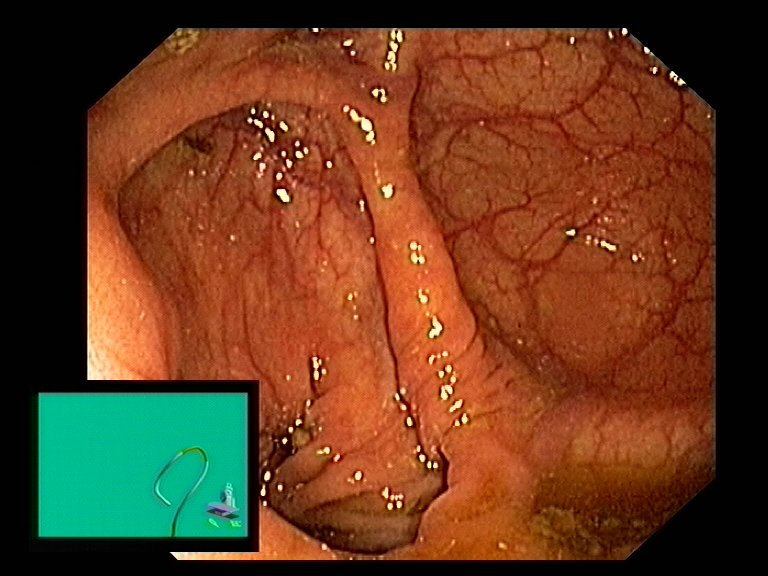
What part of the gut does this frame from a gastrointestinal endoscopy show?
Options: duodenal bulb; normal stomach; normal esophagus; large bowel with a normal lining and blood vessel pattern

large bowel with a normal lining and blood vessel pattern